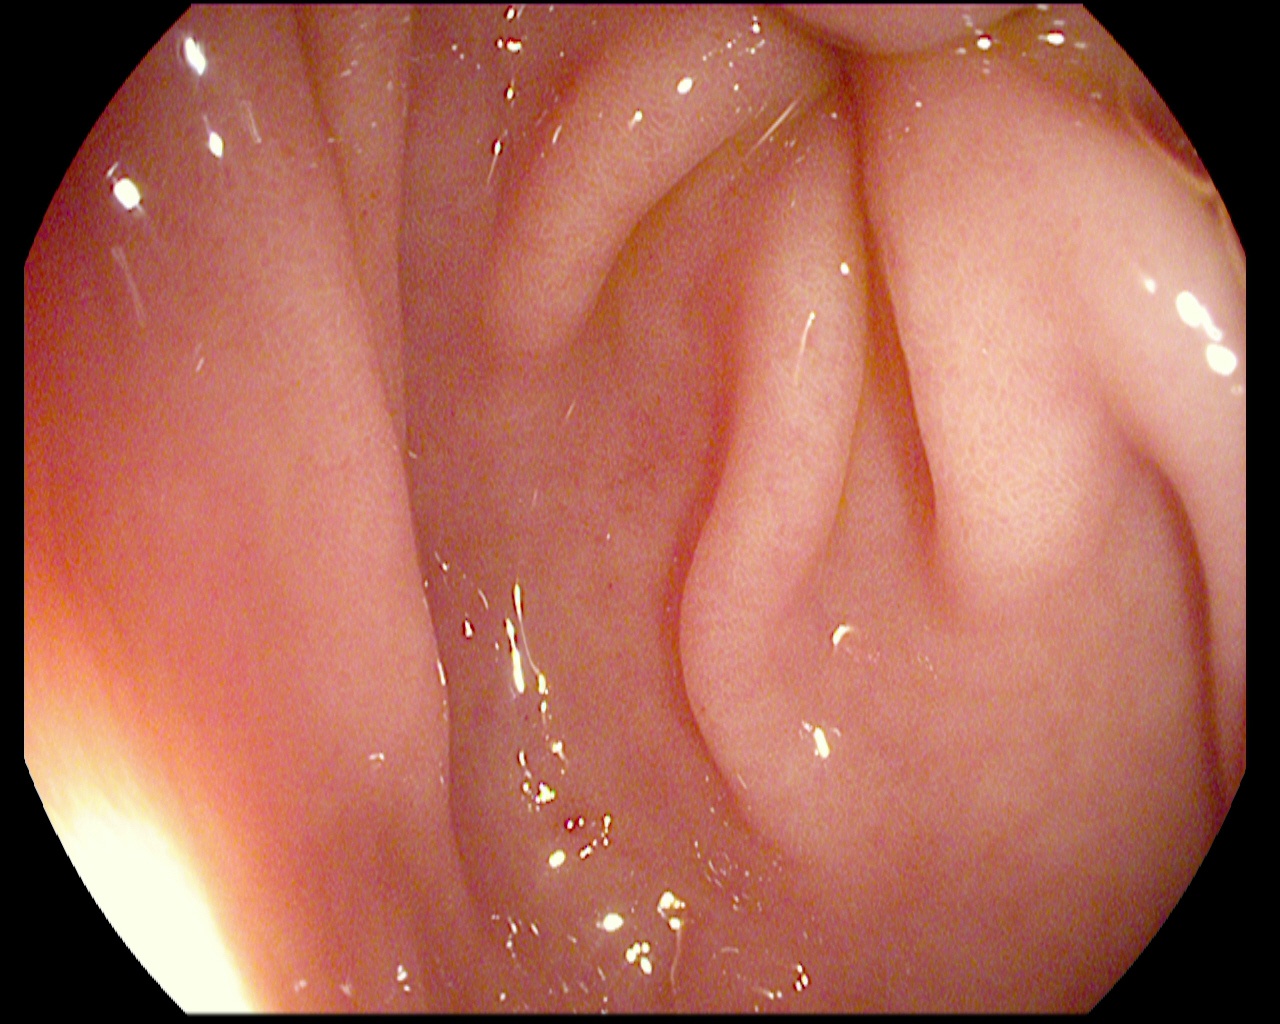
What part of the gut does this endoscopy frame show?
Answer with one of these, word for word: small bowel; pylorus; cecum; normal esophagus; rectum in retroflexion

pylorus